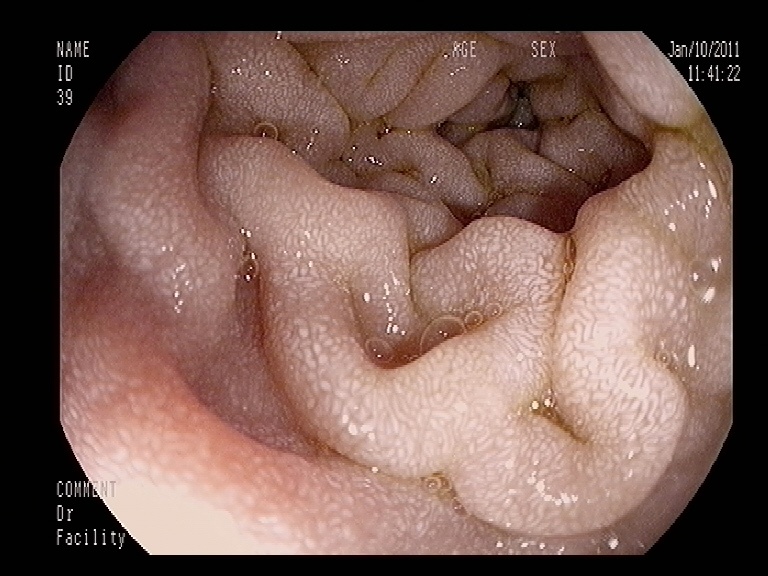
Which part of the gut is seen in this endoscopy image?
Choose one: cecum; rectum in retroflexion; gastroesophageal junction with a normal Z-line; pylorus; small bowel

small bowel